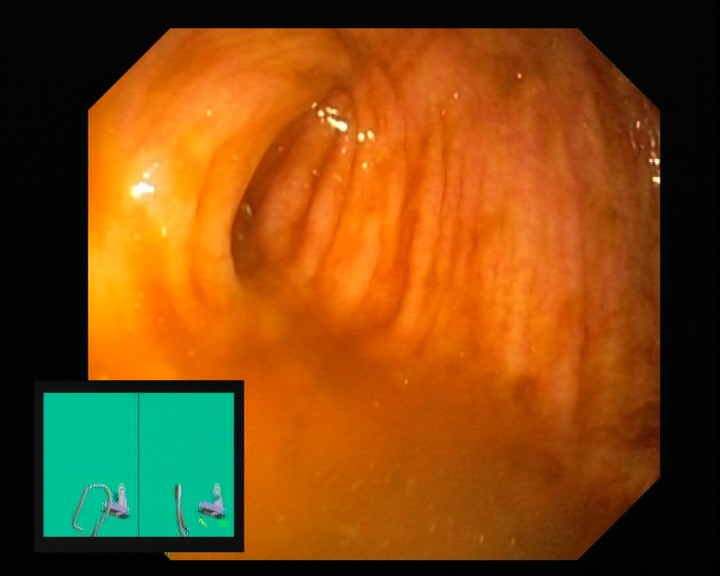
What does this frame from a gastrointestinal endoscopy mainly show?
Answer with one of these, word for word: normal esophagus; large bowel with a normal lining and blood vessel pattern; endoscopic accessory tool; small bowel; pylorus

large bowel with a normal lining and blood vessel pattern